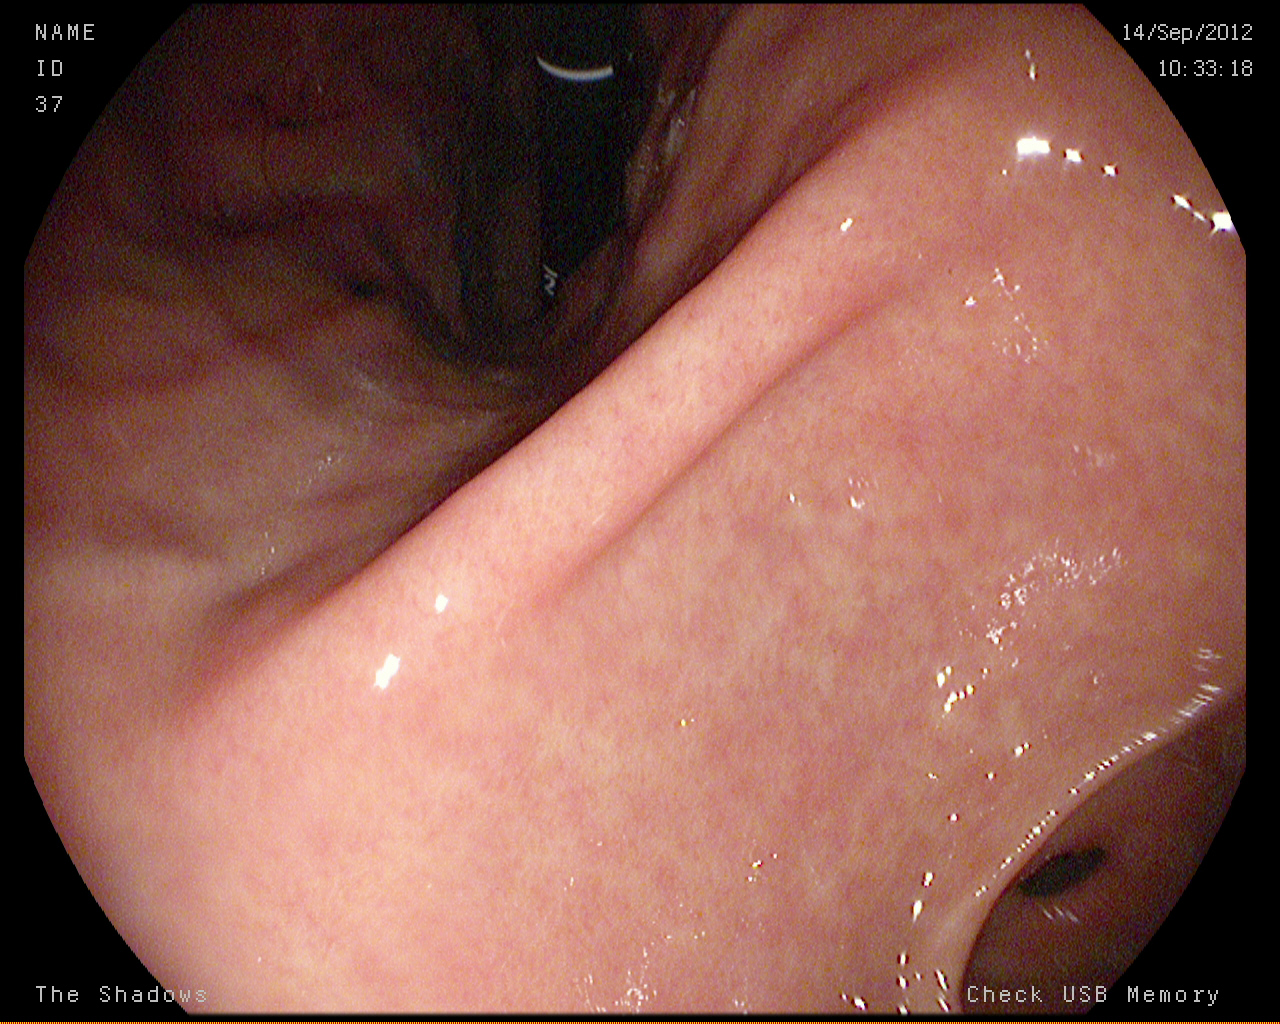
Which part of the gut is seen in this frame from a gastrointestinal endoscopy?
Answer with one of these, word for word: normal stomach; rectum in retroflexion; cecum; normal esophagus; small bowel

normal stomach